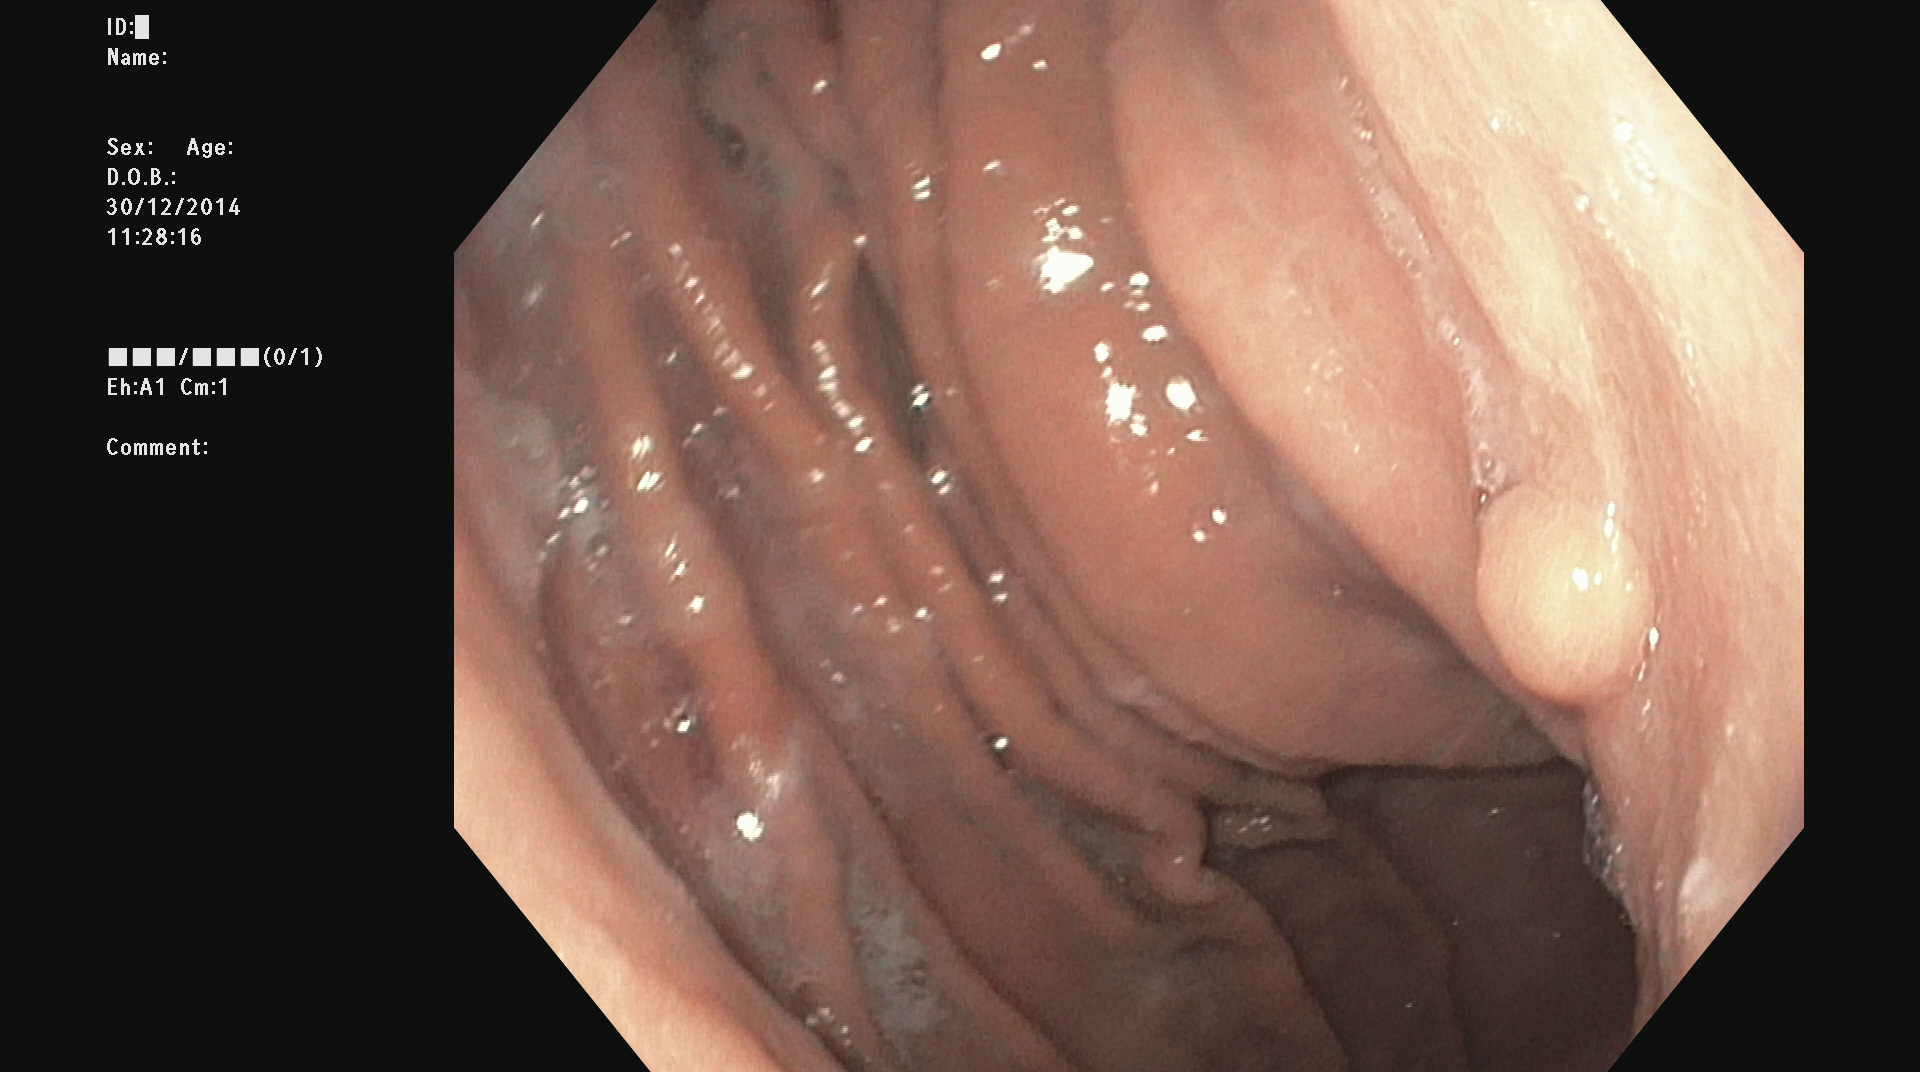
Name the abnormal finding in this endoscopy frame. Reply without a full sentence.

gastric polyp